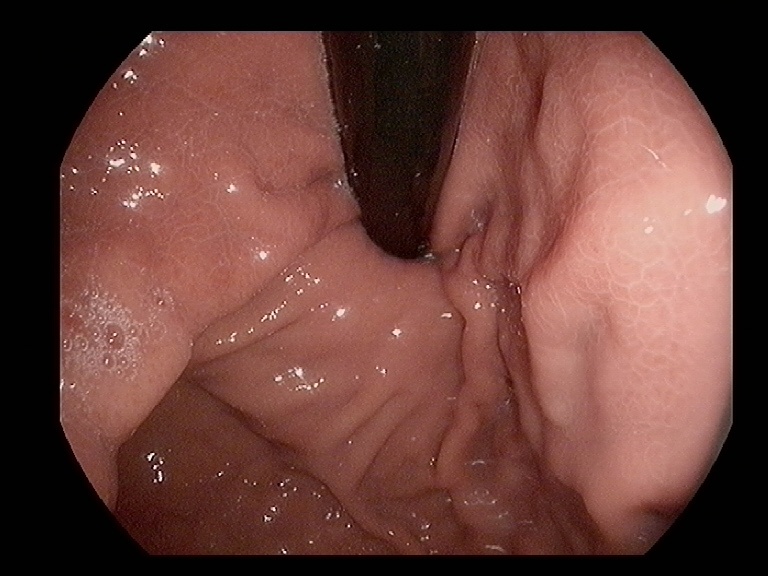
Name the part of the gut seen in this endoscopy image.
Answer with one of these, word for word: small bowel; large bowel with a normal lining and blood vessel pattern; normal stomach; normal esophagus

normal stomach